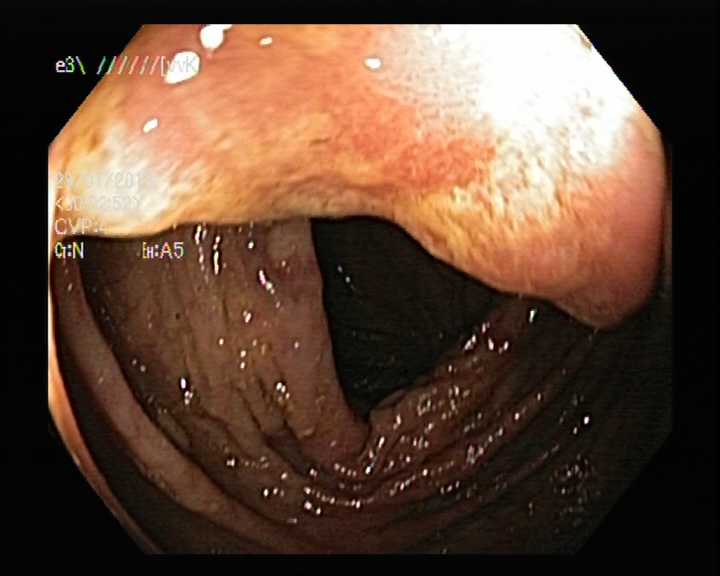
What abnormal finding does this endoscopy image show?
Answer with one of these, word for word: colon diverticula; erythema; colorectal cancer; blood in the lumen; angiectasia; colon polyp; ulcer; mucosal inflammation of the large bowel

colon polyp